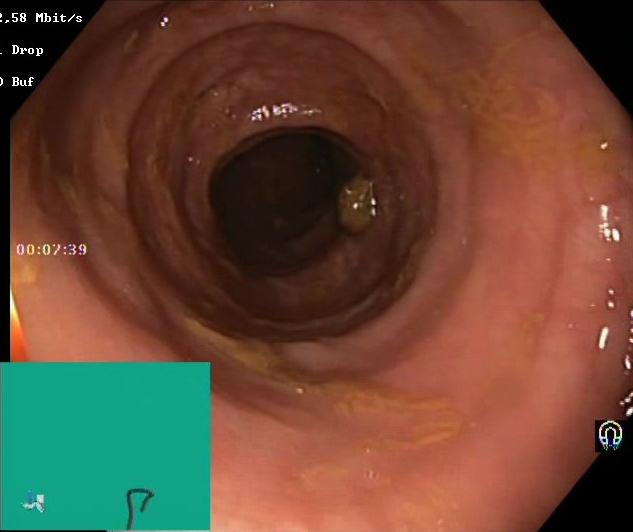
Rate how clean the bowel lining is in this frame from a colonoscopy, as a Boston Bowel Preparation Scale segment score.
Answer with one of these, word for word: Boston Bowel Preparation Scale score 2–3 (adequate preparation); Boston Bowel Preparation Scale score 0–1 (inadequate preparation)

Boston Bowel Preparation Scale score 2–3 (adequate preparation)